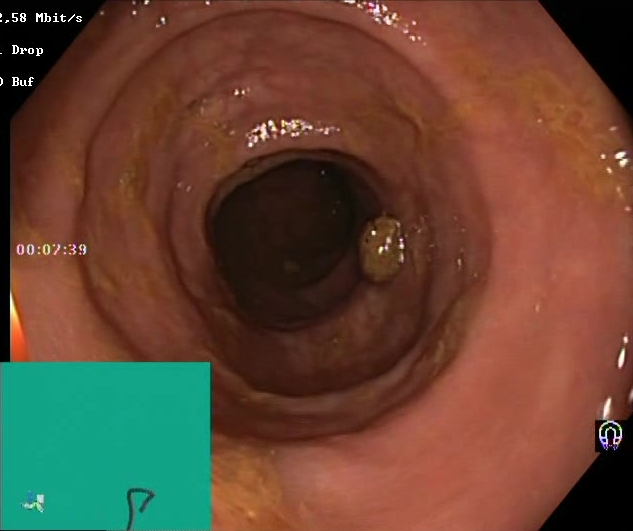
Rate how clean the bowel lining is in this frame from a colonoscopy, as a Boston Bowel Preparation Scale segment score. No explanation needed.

Boston Bowel Preparation Scale score 2–3 (adequate preparation)